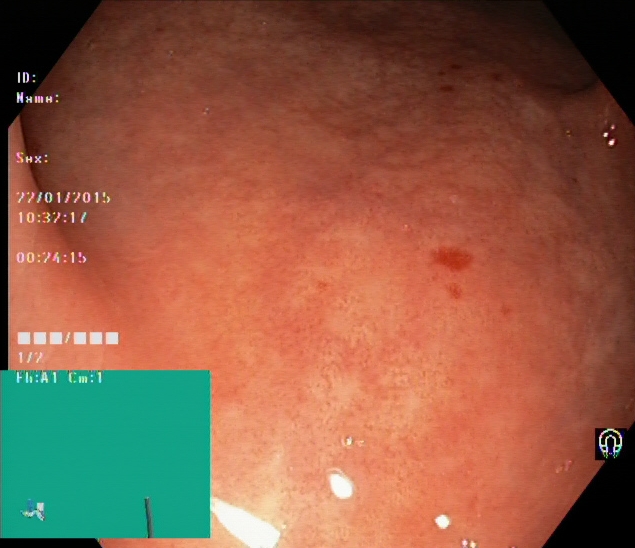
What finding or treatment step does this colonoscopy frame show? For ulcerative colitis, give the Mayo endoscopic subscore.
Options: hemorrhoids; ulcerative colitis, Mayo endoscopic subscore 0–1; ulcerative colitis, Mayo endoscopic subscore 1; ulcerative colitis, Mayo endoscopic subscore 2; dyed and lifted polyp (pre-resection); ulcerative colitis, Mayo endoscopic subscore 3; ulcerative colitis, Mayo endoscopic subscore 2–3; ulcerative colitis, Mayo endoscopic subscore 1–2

ulcerative colitis, Mayo endoscopic subscore 1